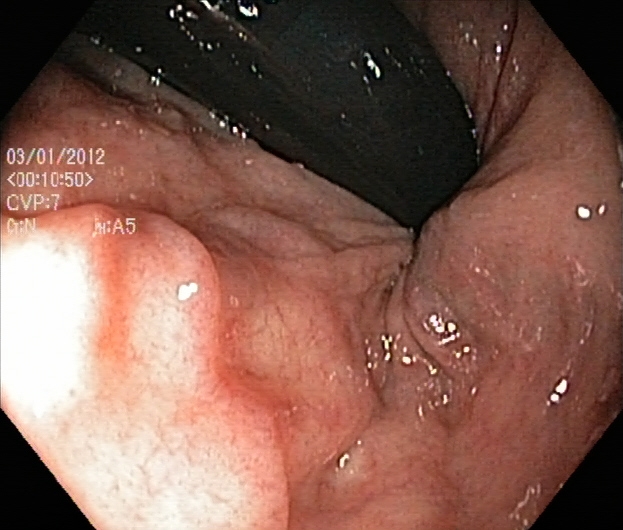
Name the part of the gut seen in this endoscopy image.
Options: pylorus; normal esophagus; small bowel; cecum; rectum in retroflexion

rectum in retroflexion